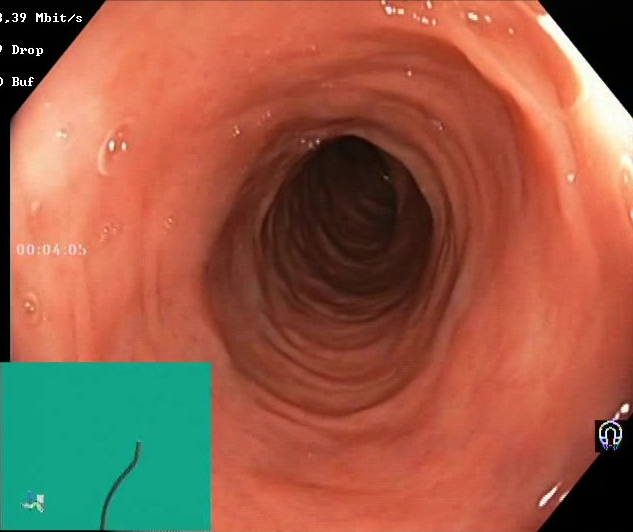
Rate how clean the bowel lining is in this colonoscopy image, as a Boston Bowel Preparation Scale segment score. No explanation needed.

Boston Bowel Preparation Scale score 2–3 (adequate preparation)